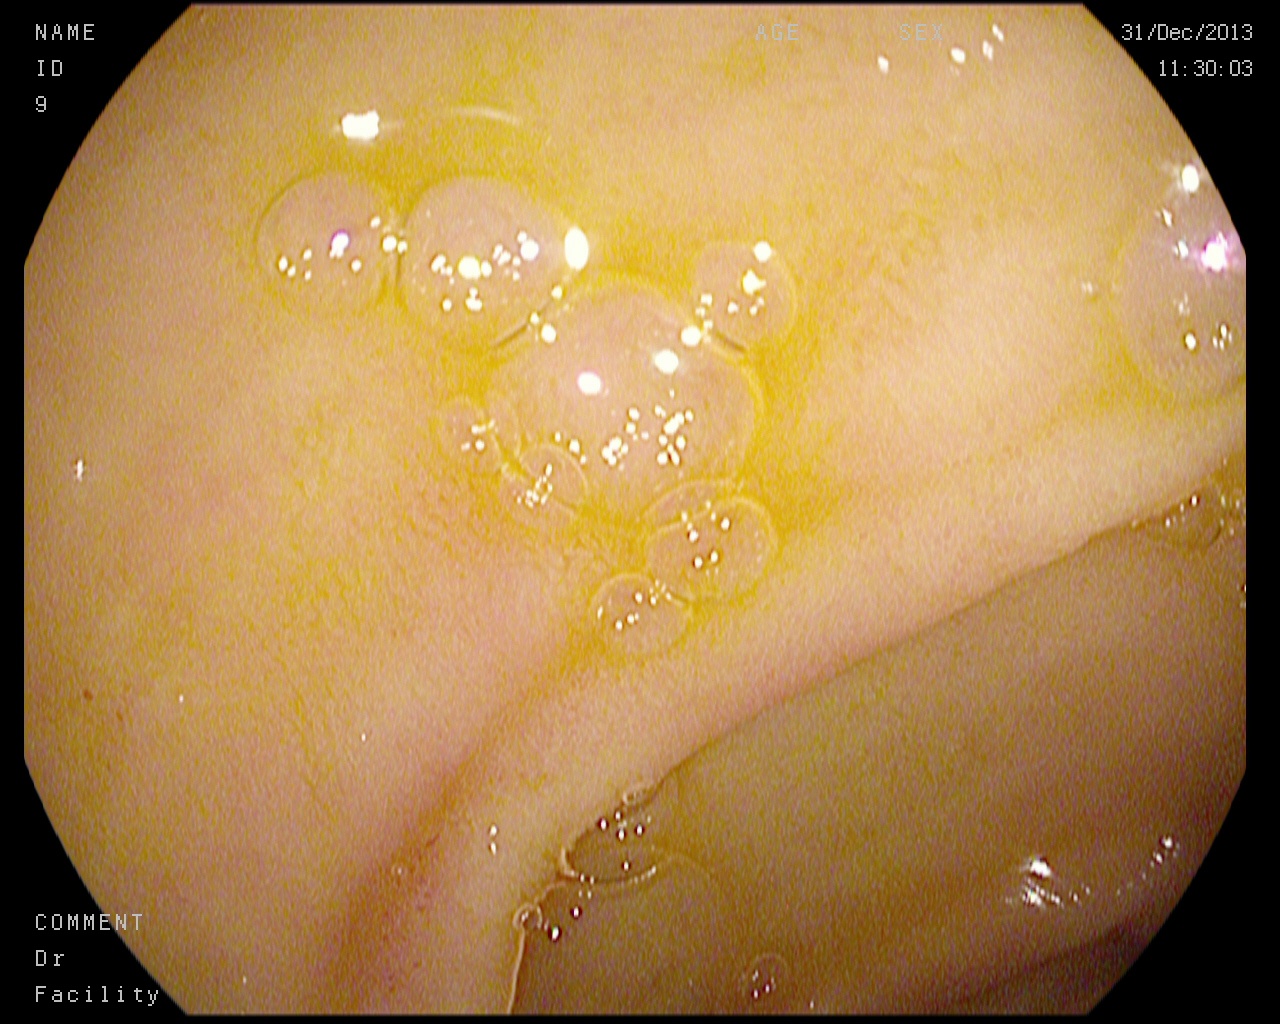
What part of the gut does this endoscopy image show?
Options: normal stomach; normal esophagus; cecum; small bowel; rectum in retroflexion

small bowel